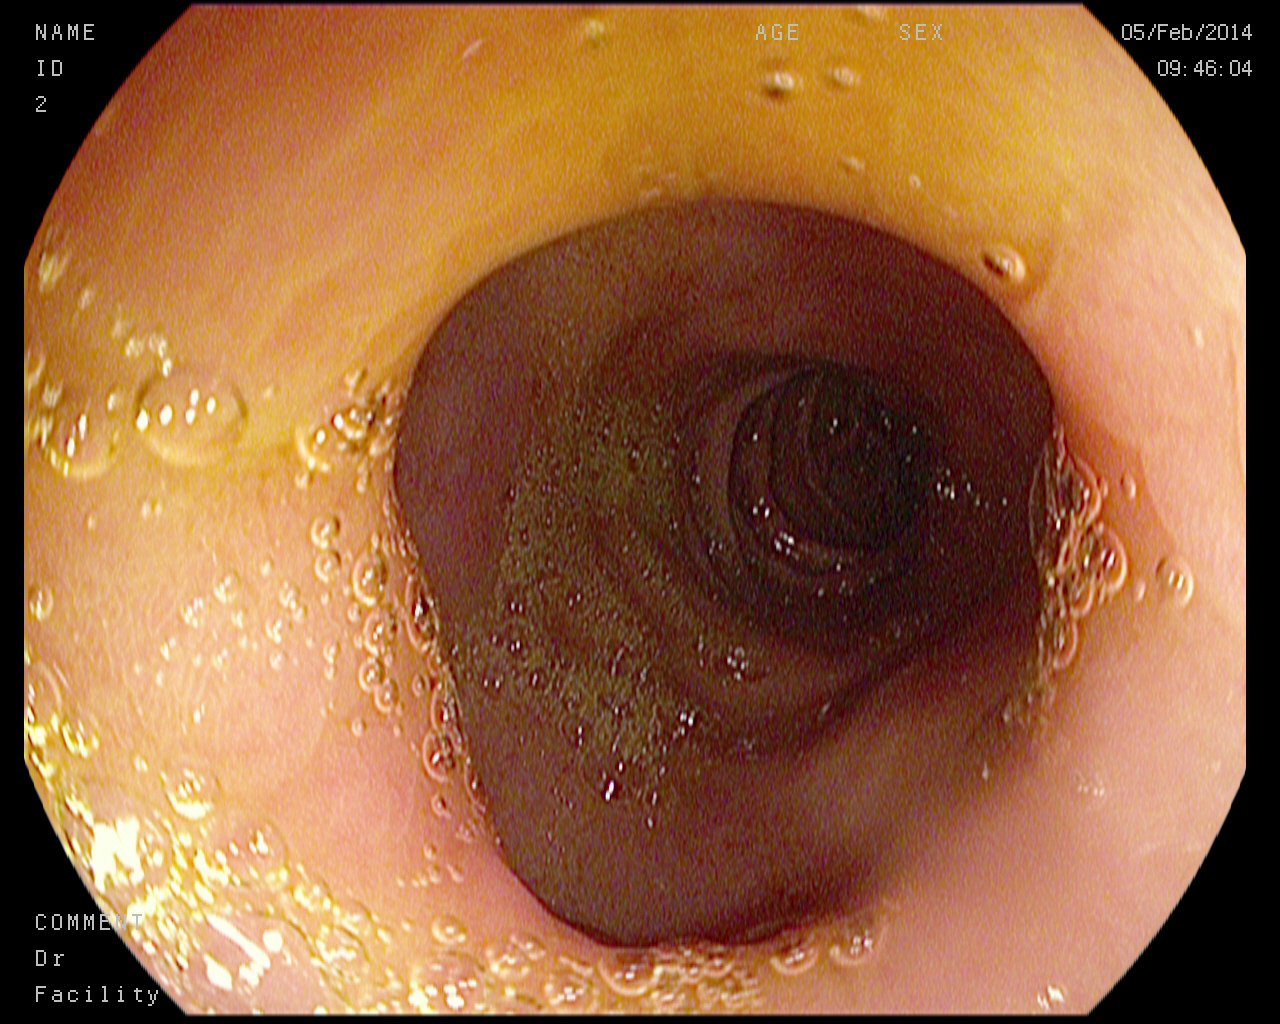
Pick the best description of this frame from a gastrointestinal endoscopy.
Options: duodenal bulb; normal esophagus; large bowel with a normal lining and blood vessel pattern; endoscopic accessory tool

duodenal bulb